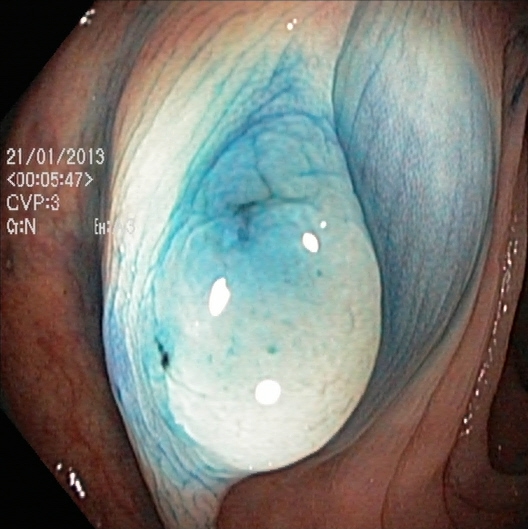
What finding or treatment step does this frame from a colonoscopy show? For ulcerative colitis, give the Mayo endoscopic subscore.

dyed and lifted polyp (pre-resection)